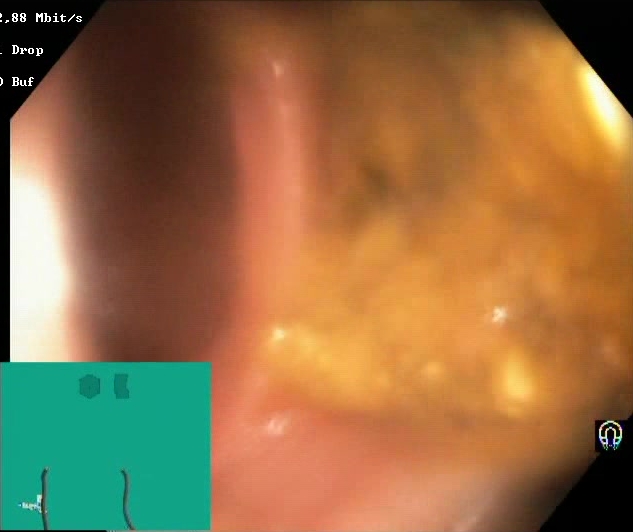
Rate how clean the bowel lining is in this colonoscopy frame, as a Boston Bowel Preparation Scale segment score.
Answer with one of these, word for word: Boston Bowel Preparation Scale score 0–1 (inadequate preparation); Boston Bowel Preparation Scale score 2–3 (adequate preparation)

Boston Bowel Preparation Scale score 0–1 (inadequate preparation)